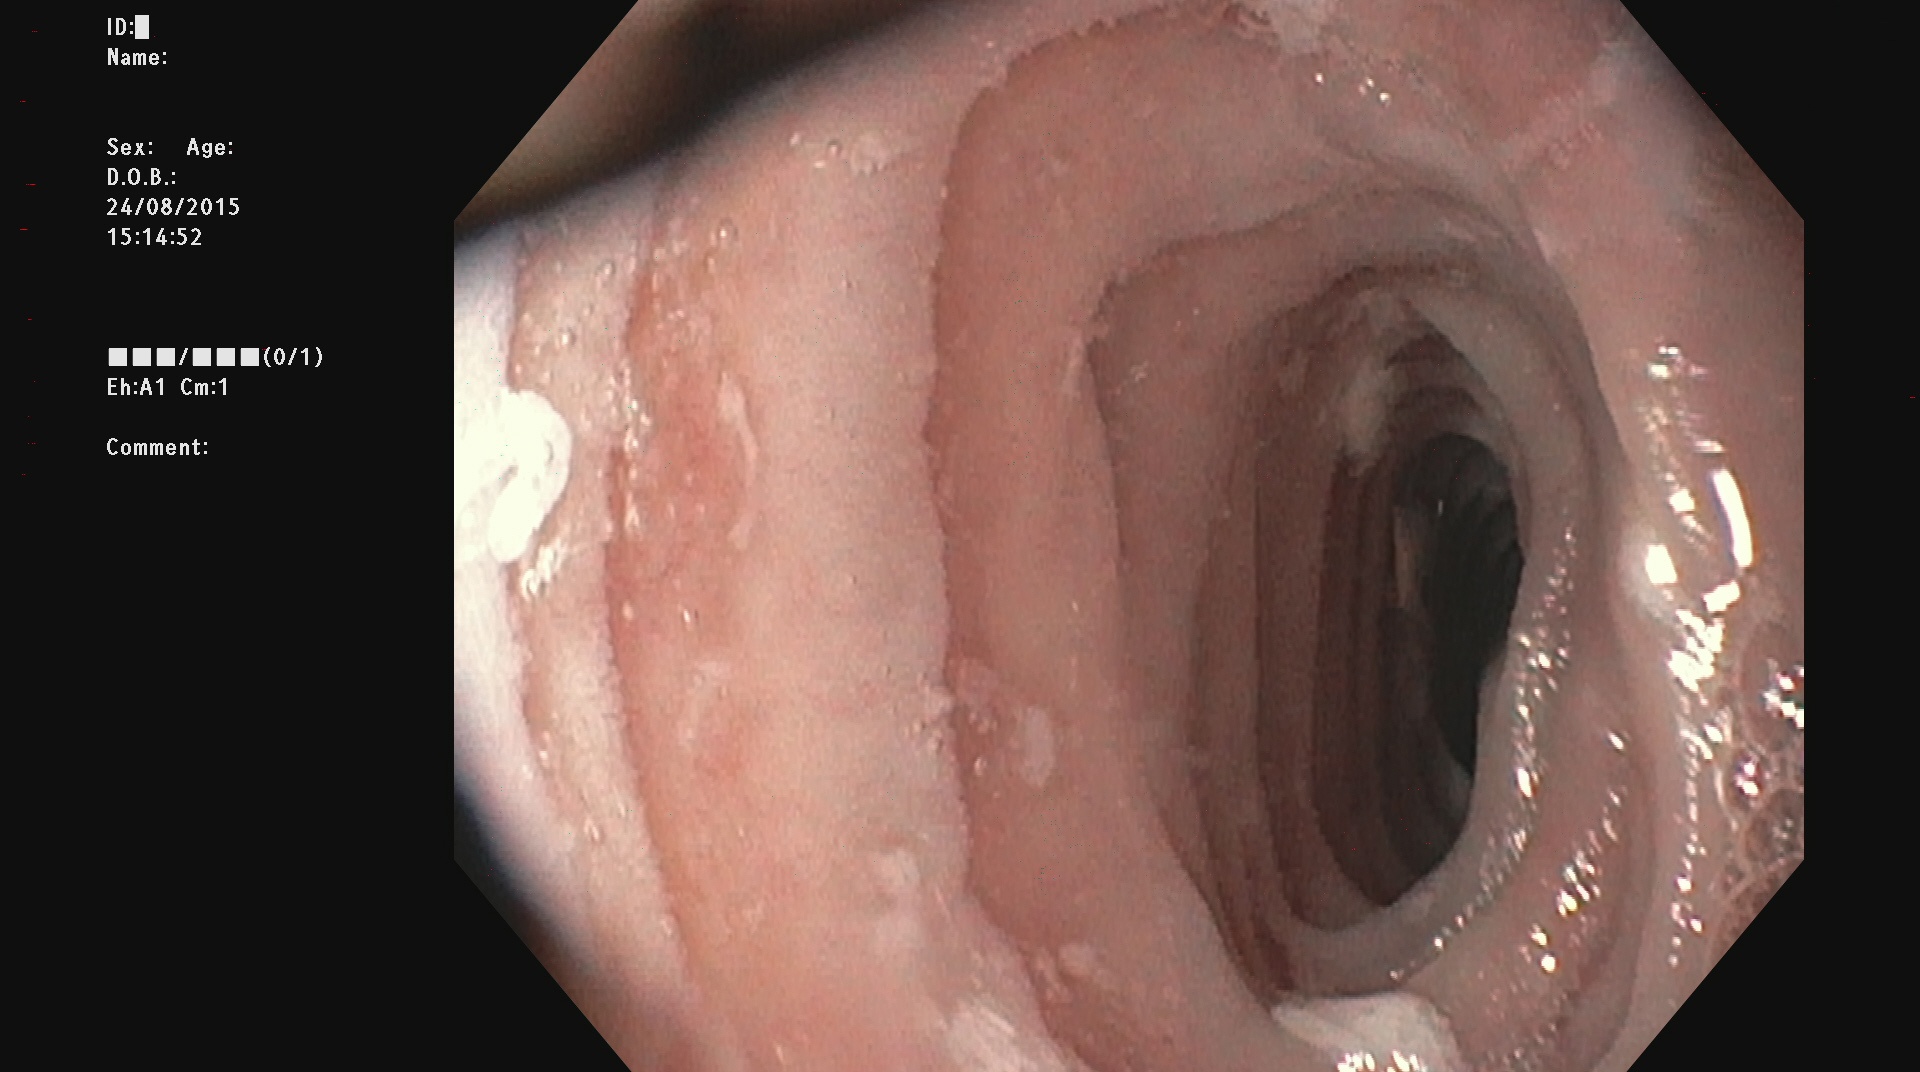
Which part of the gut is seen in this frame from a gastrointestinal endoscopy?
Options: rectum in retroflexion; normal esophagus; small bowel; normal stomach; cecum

small bowel